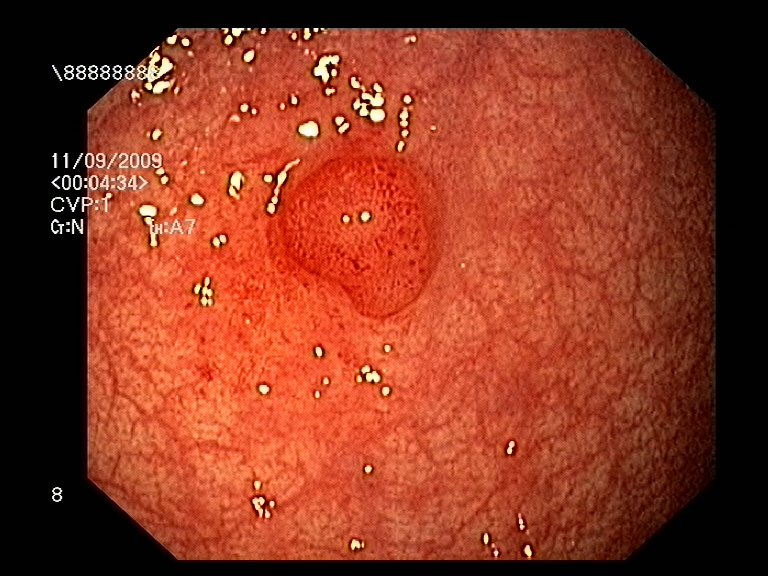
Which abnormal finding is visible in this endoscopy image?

colon polyp